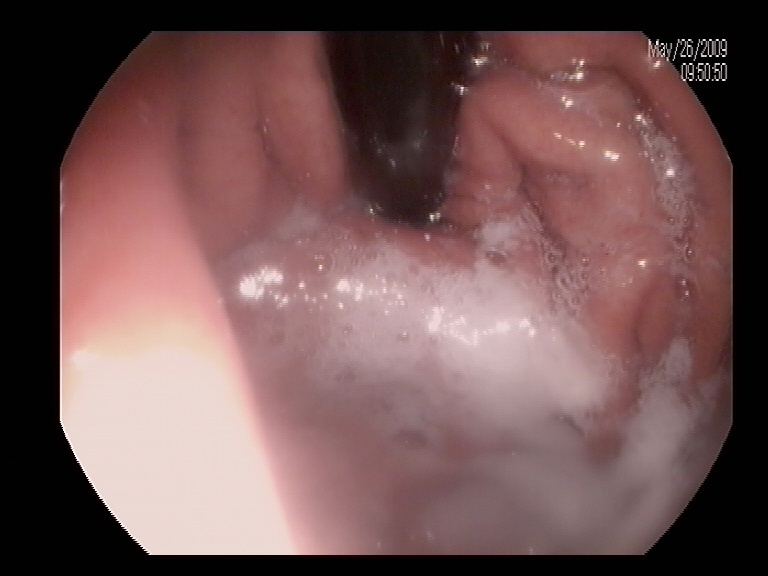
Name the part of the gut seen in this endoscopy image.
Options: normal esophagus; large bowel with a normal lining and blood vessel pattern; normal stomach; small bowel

normal stomach